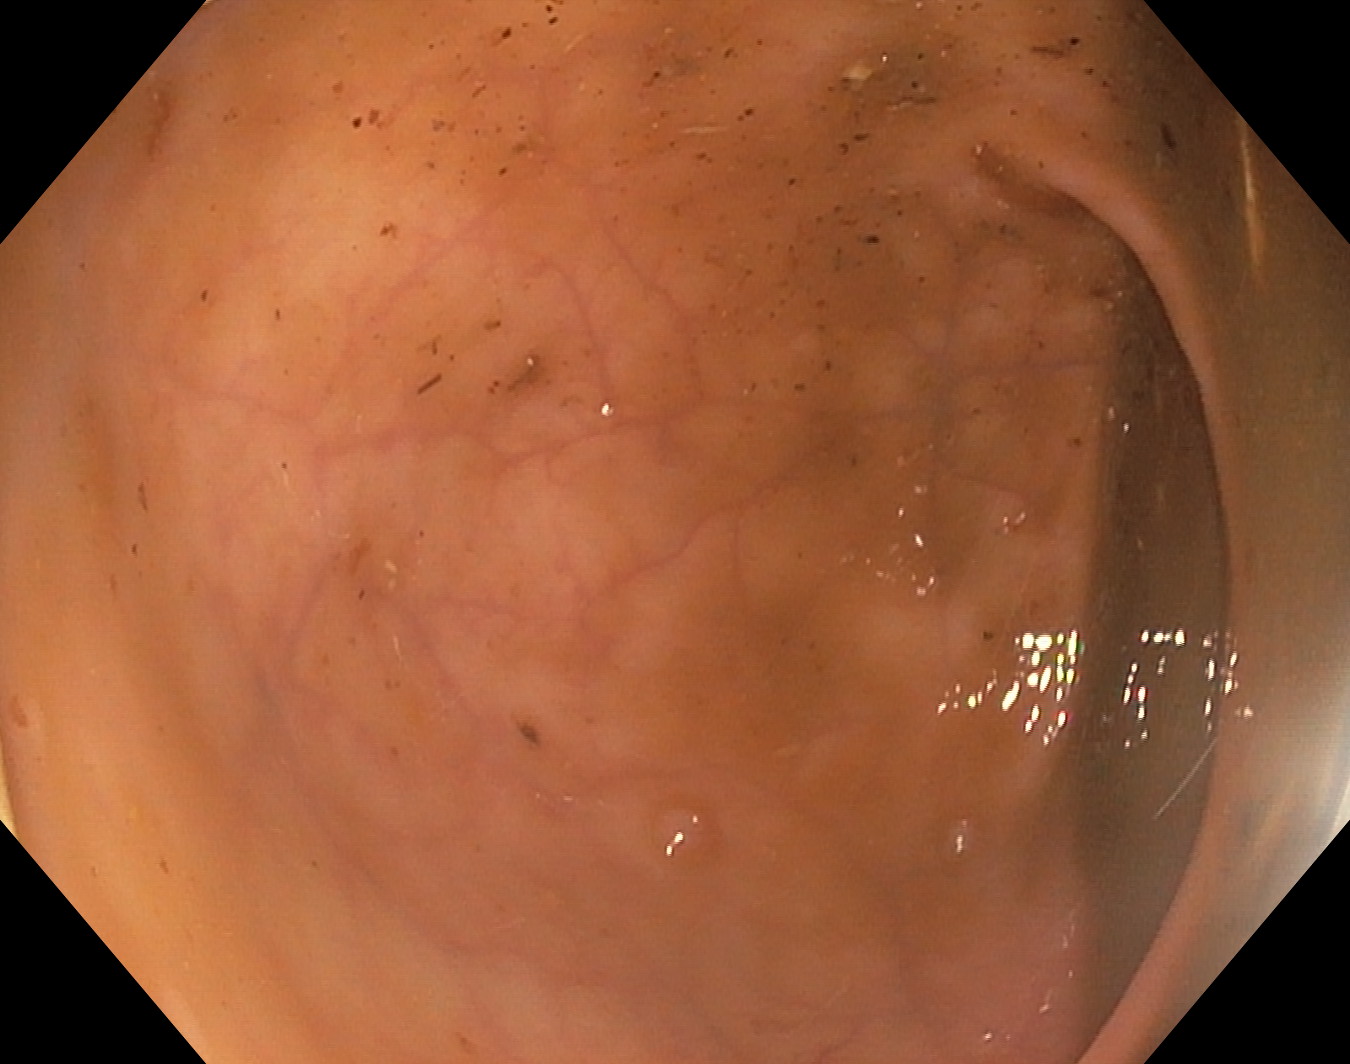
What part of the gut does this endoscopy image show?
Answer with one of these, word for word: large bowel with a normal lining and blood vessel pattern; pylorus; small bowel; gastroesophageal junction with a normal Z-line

large bowel with a normal lining and blood vessel pattern